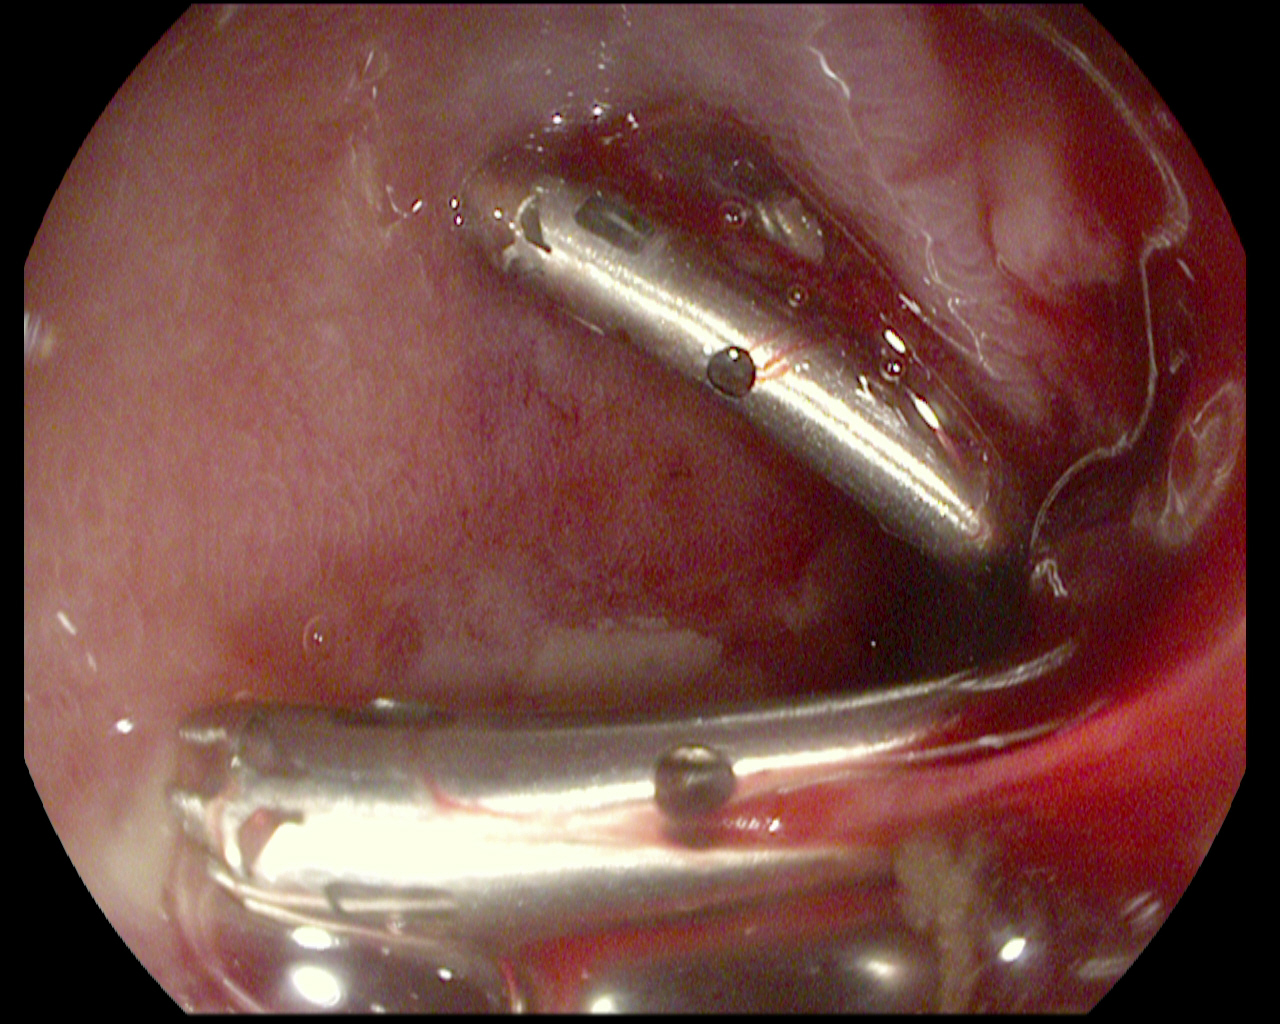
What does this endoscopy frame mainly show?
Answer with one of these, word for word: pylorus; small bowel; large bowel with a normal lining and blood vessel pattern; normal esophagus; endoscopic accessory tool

endoscopic accessory tool